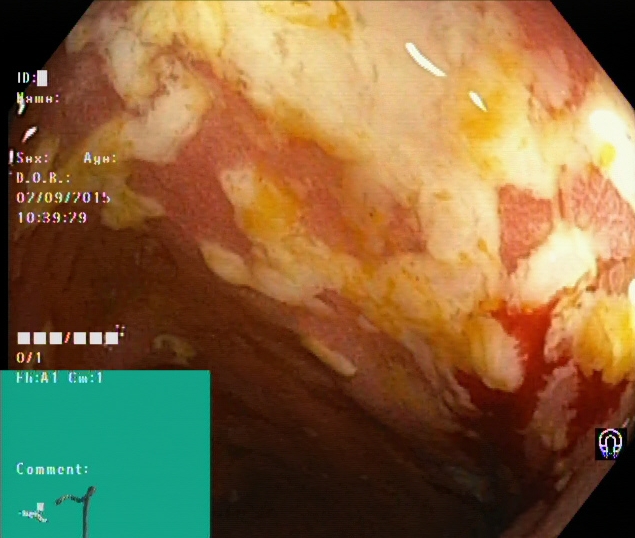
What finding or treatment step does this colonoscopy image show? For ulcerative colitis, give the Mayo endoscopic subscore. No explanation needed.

ulcerative colitis, Mayo endoscopic subscore 2